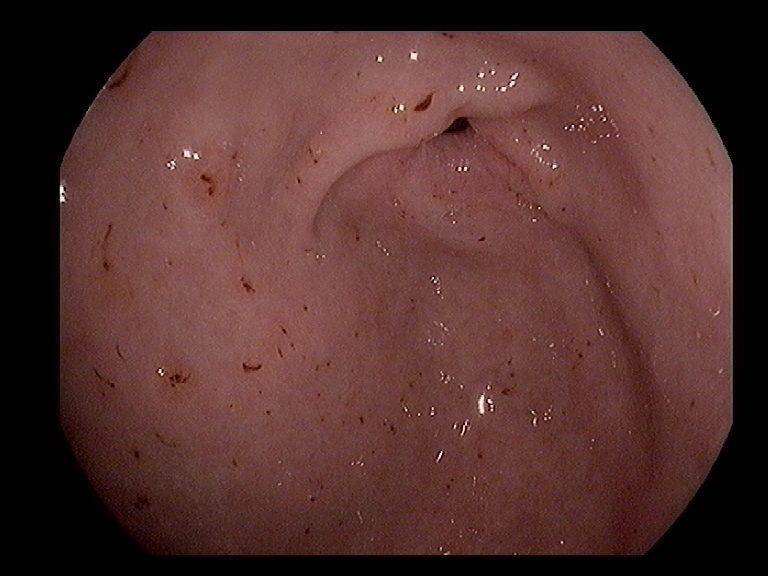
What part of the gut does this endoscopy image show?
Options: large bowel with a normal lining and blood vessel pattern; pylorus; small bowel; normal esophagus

pylorus